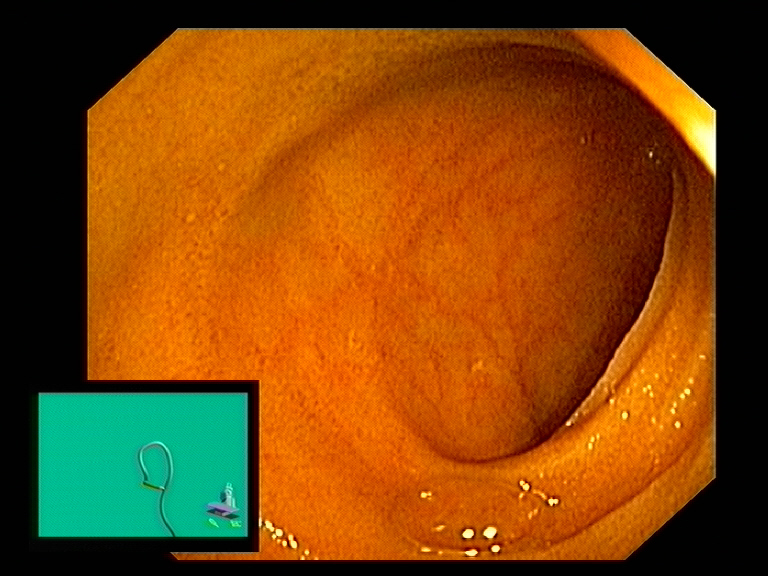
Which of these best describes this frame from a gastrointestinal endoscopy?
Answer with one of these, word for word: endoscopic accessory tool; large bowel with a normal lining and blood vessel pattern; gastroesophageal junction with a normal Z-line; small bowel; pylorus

small bowel